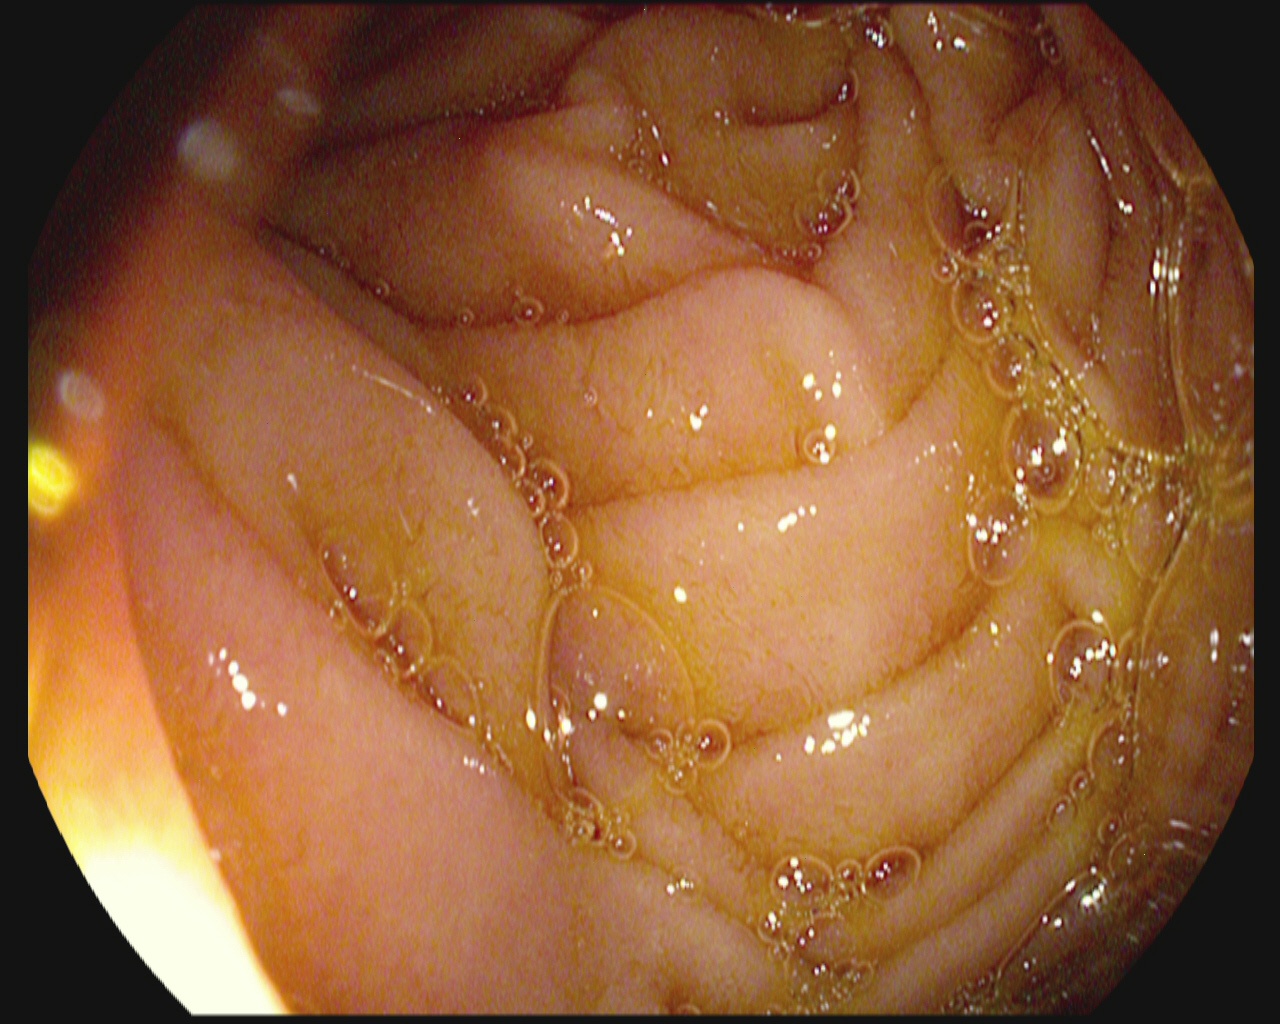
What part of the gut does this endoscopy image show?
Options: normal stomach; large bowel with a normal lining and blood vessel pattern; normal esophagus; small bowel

small bowel